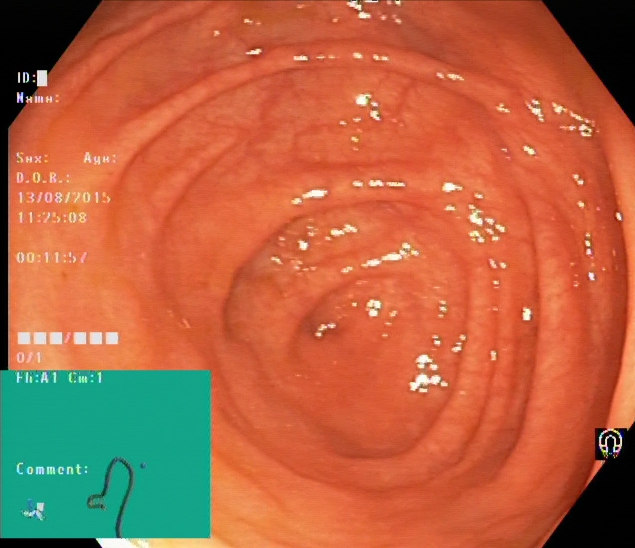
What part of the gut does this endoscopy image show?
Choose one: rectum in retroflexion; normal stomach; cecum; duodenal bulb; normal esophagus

cecum